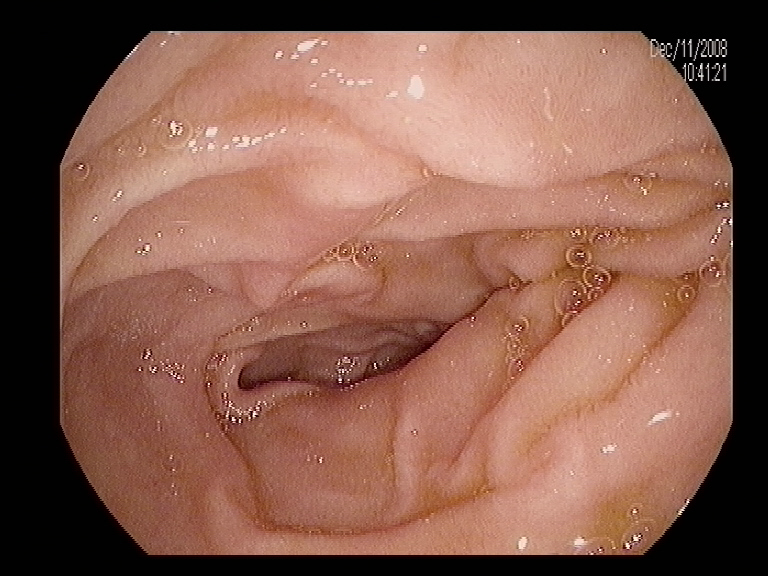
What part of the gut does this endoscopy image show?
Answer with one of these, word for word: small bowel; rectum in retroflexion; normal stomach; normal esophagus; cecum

small bowel